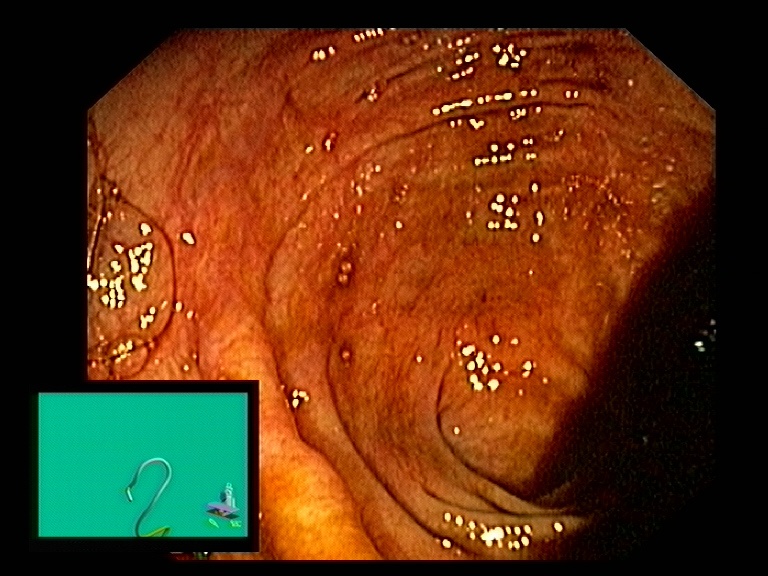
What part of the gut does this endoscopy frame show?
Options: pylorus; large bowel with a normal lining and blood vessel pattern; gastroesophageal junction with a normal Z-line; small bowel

large bowel with a normal lining and blood vessel pattern